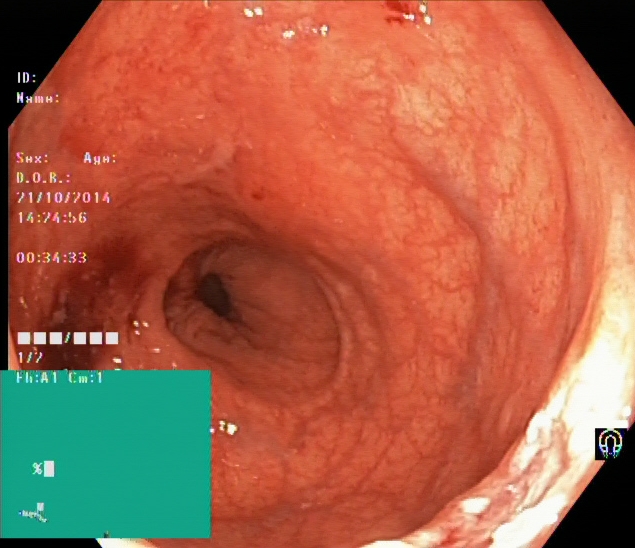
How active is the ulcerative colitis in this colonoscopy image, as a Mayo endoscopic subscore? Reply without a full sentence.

ulcerative colitis, Mayo endoscopic subscore 0–1